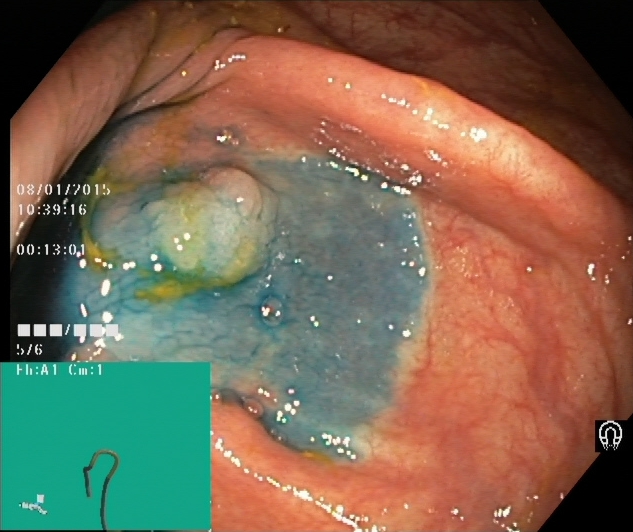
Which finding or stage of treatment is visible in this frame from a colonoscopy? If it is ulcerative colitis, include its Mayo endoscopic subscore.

dyed and lifted polyp (pre-resection)